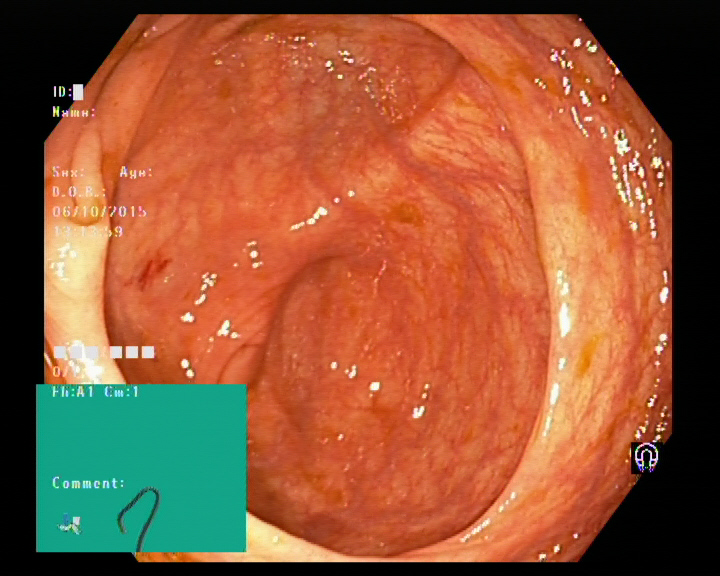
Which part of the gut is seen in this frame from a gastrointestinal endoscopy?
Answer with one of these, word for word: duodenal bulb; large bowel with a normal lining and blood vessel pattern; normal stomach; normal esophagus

large bowel with a normal lining and blood vessel pattern